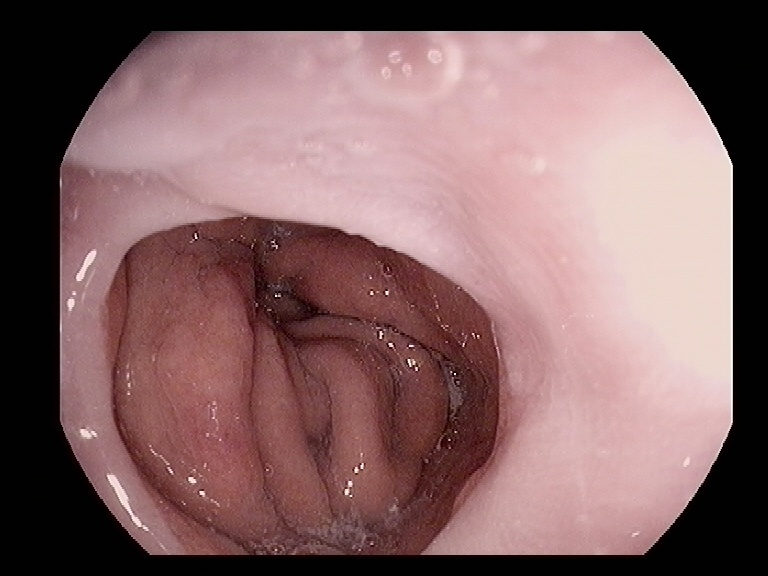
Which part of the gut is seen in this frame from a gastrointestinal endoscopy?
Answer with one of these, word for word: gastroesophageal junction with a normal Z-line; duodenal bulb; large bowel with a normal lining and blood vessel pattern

gastroesophageal junction with a normal Z-line